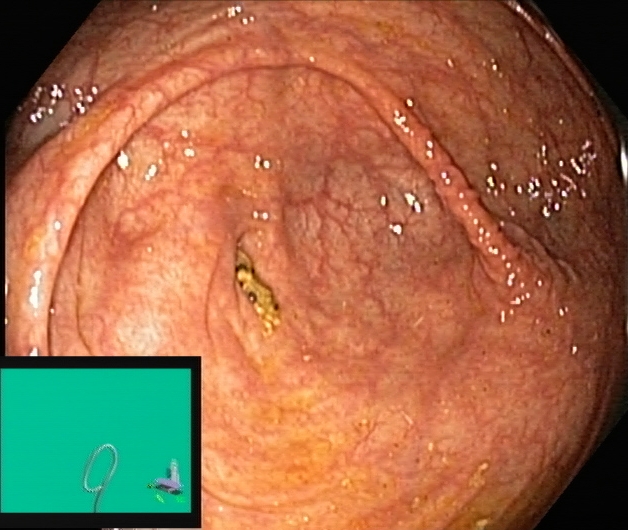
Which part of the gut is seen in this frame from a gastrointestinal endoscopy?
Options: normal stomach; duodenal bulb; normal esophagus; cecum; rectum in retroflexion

cecum